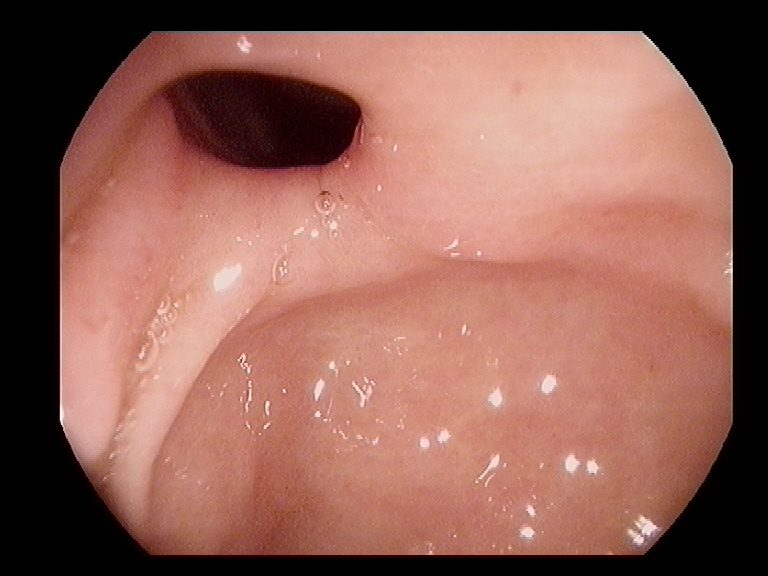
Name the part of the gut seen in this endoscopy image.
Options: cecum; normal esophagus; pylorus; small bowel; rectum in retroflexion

pylorus